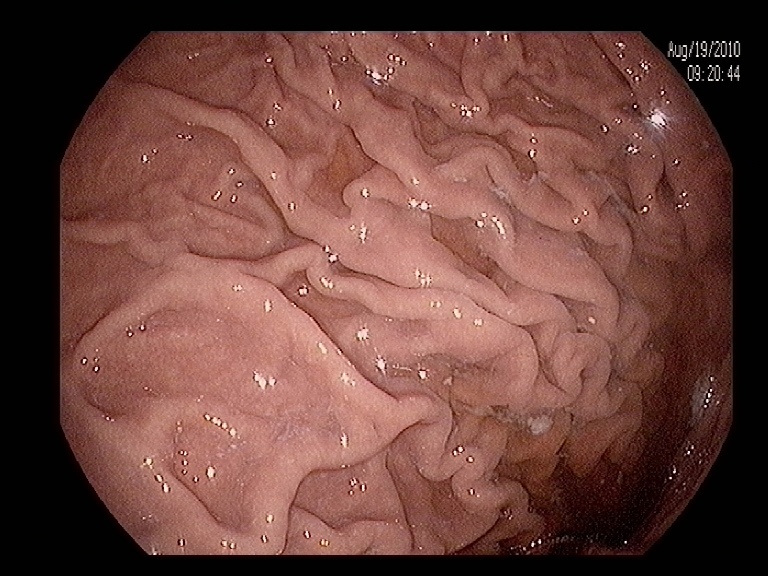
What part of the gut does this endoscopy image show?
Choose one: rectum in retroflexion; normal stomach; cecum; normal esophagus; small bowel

normal stomach